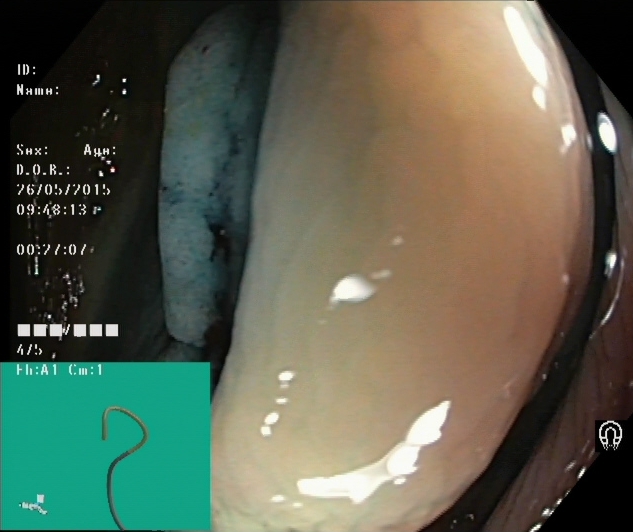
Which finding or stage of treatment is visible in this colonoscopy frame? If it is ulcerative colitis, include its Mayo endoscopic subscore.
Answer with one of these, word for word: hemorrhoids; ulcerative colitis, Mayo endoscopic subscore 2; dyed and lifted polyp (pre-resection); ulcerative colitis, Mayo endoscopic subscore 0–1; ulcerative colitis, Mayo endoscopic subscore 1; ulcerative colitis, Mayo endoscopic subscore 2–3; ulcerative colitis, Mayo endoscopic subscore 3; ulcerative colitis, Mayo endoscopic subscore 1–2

dyed and lifted polyp (pre-resection)